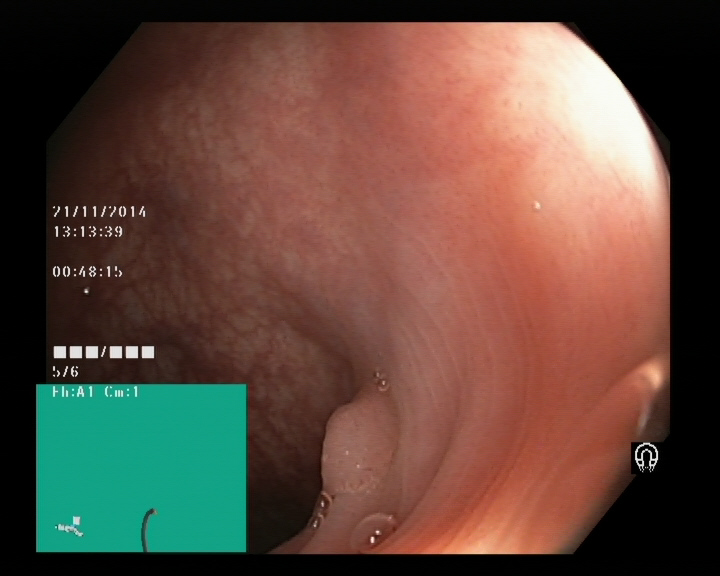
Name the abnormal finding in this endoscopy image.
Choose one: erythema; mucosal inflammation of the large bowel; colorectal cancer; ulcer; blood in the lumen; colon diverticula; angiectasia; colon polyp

colon polyp